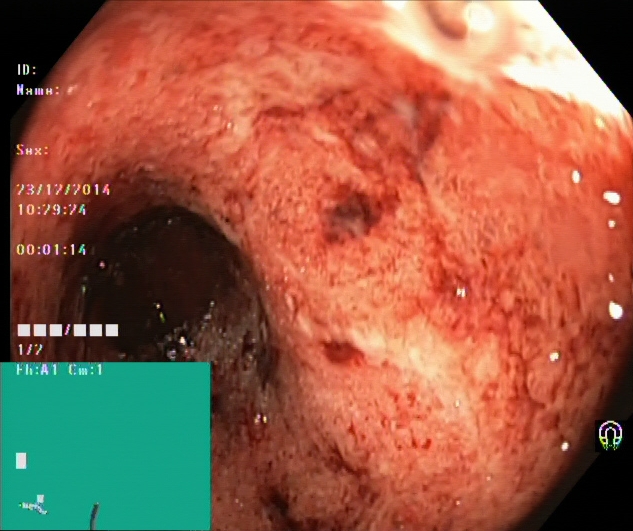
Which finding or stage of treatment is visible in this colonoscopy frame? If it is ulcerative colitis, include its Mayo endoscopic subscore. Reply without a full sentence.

ulcerative colitis, Mayo endoscopic subscore 3